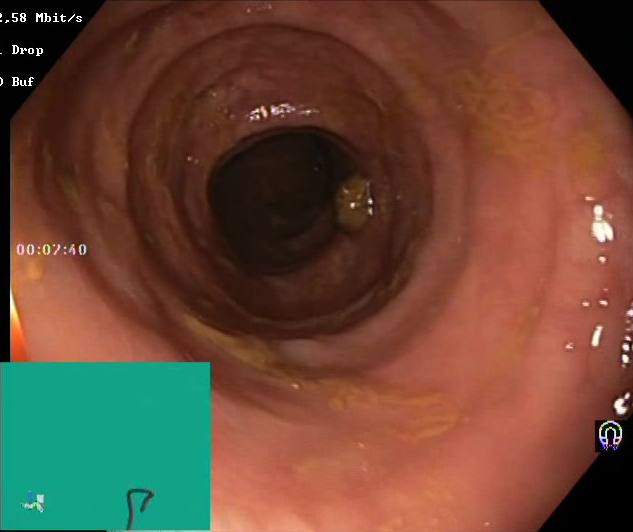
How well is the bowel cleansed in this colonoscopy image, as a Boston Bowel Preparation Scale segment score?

Boston Bowel Preparation Scale score 2–3 (adequate preparation)